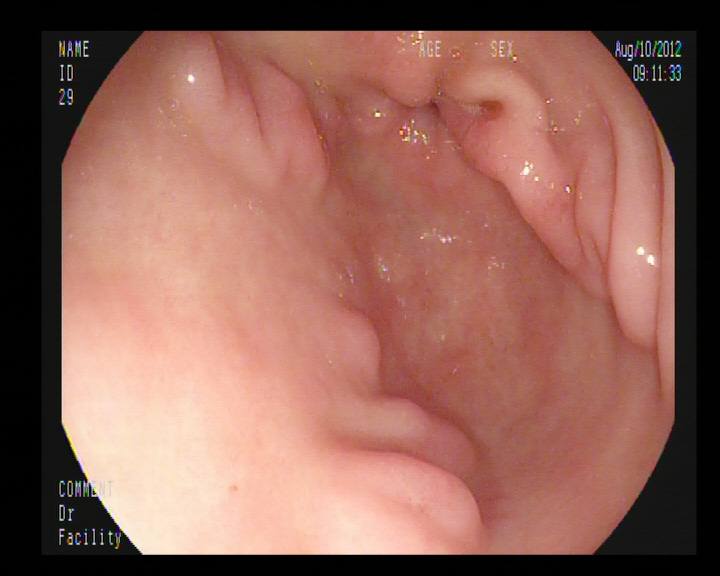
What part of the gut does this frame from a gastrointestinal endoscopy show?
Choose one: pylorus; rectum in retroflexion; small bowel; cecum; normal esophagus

pylorus